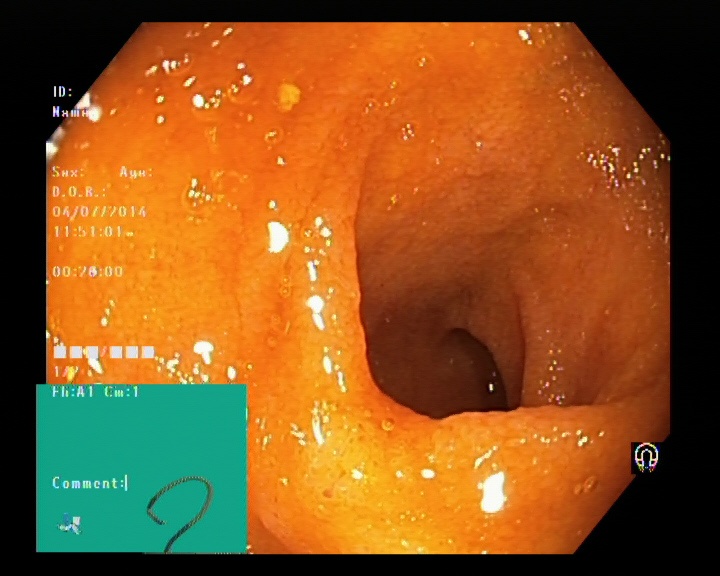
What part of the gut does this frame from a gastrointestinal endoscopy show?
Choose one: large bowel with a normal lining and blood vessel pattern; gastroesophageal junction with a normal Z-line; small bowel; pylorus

large bowel with a normal lining and blood vessel pattern